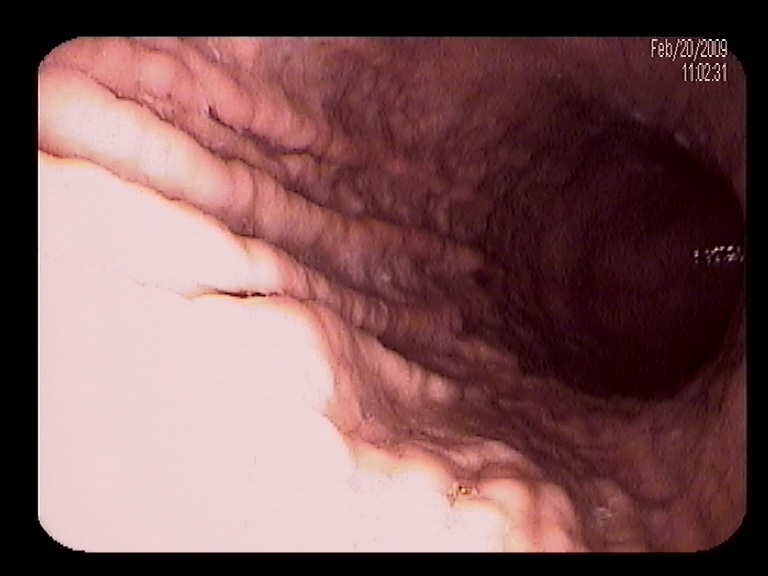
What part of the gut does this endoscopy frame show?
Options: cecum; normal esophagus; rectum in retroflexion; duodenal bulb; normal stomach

normal stomach